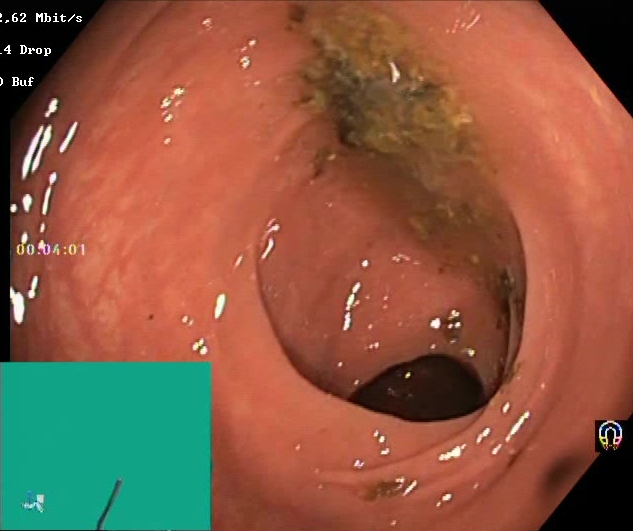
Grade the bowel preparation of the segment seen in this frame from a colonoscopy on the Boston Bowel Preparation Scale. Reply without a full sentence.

Boston Bowel Preparation Scale score 0–1 (inadequate preparation)